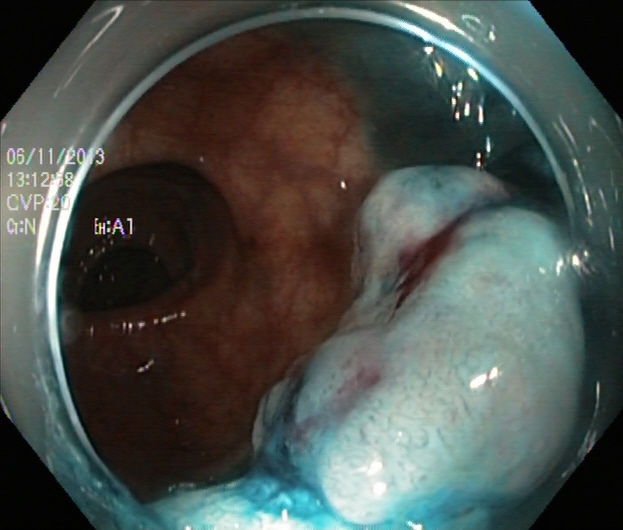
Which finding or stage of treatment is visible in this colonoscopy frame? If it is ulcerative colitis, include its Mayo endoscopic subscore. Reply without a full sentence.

dyed and lifted polyp (pre-resection)